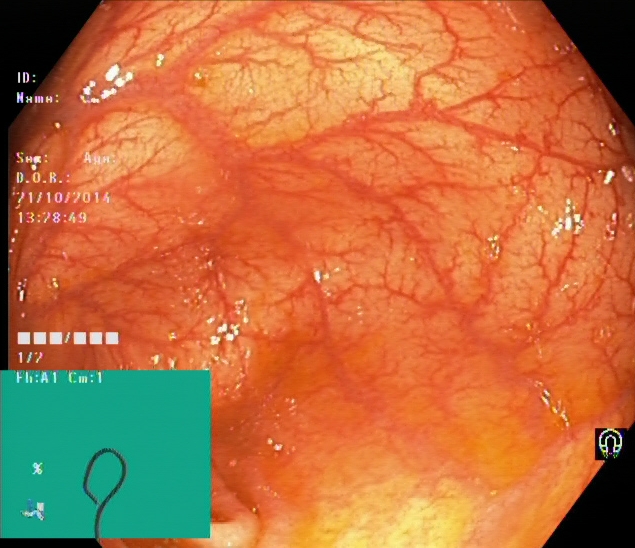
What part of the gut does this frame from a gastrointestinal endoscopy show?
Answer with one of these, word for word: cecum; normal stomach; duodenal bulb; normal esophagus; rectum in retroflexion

cecum